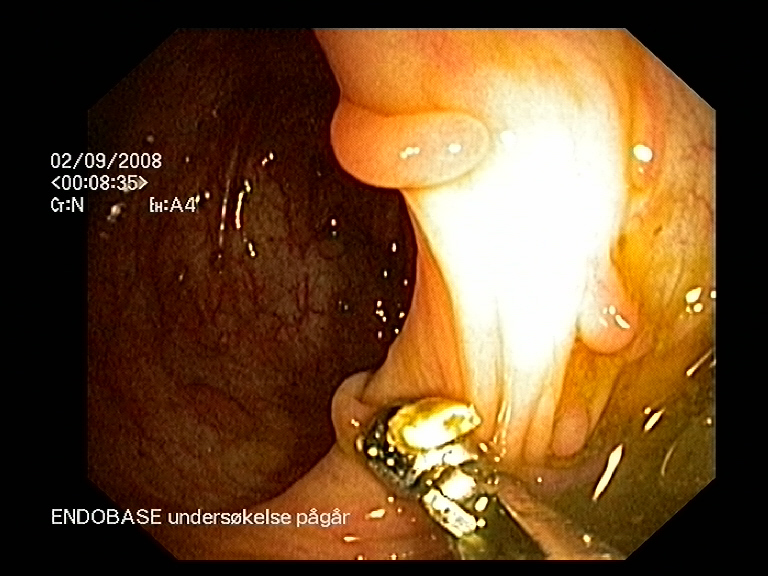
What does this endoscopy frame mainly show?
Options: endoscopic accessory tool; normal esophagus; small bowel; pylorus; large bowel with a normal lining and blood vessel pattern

endoscopic accessory tool